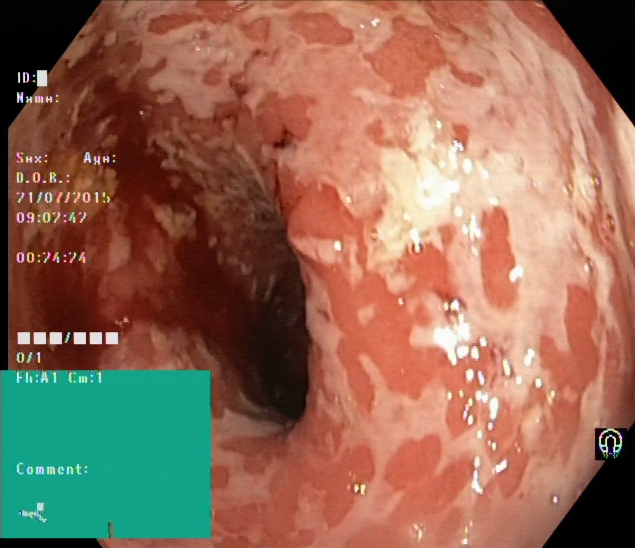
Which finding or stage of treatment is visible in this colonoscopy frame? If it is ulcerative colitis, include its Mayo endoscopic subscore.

ulcerative colitis, Mayo endoscopic subscore 2